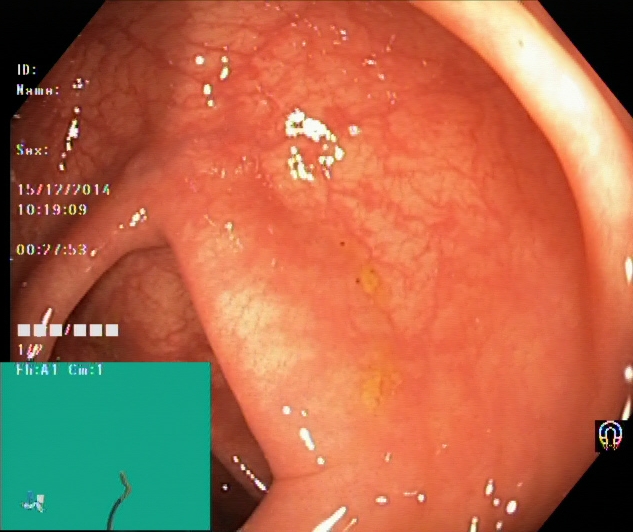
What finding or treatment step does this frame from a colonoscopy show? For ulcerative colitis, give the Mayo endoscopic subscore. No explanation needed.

ulcerative colitis, Mayo endoscopic subscore 0–1